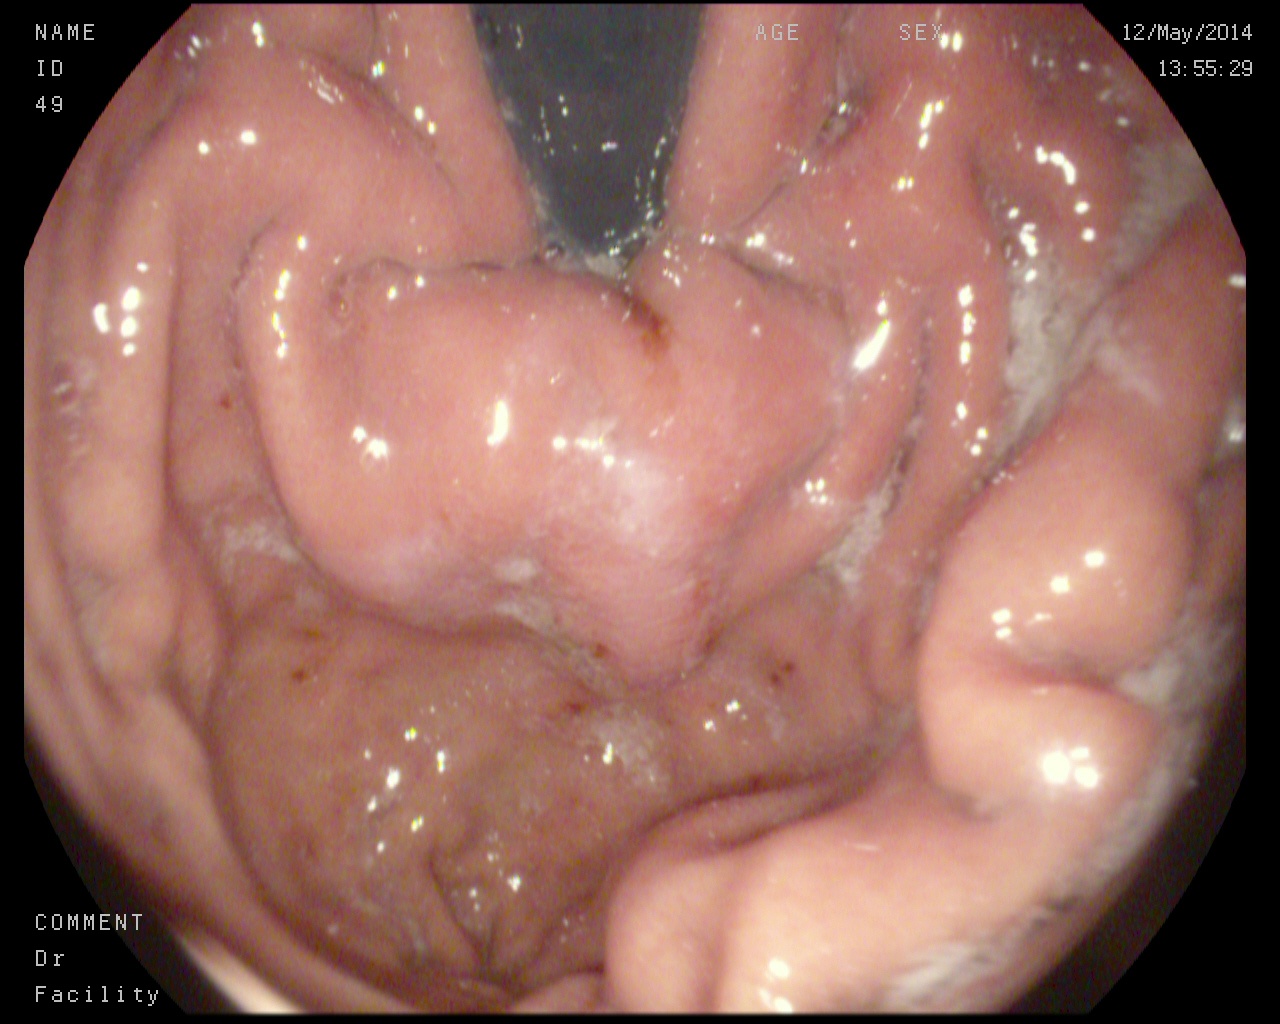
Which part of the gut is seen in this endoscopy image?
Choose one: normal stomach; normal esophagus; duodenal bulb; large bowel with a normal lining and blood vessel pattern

normal stomach